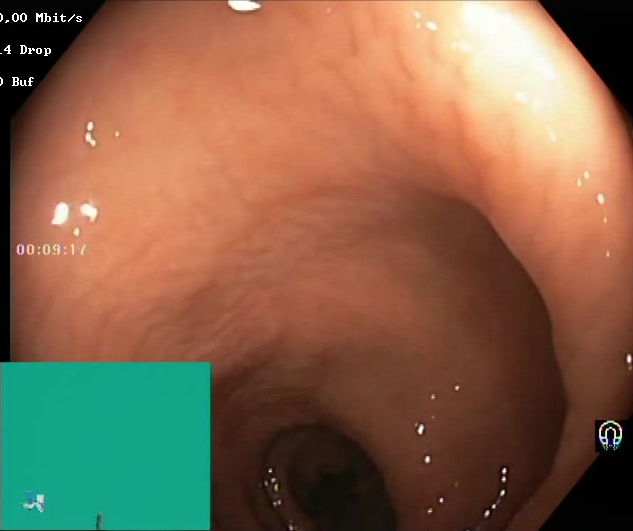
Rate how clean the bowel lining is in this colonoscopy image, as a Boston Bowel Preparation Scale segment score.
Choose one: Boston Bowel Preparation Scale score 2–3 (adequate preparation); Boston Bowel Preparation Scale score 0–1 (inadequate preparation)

Boston Bowel Preparation Scale score 2–3 (adequate preparation)